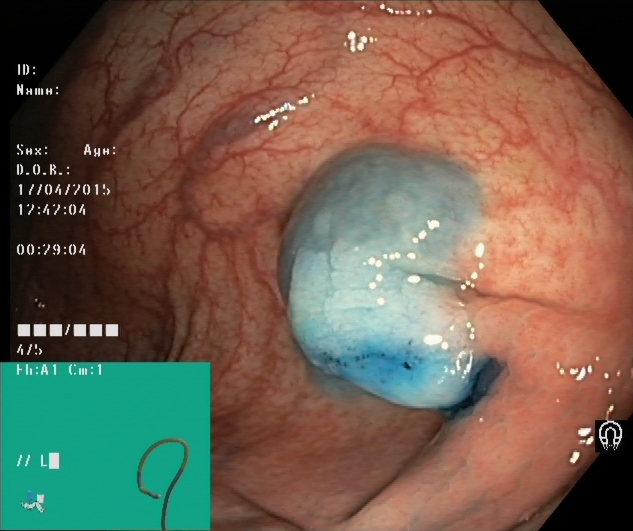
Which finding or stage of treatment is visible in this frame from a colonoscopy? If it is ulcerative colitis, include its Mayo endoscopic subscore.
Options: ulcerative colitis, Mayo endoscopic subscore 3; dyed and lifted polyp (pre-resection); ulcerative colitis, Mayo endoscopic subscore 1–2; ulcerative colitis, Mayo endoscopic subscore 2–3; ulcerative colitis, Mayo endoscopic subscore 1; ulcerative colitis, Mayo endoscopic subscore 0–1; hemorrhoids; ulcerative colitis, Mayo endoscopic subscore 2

dyed and lifted polyp (pre-resection)